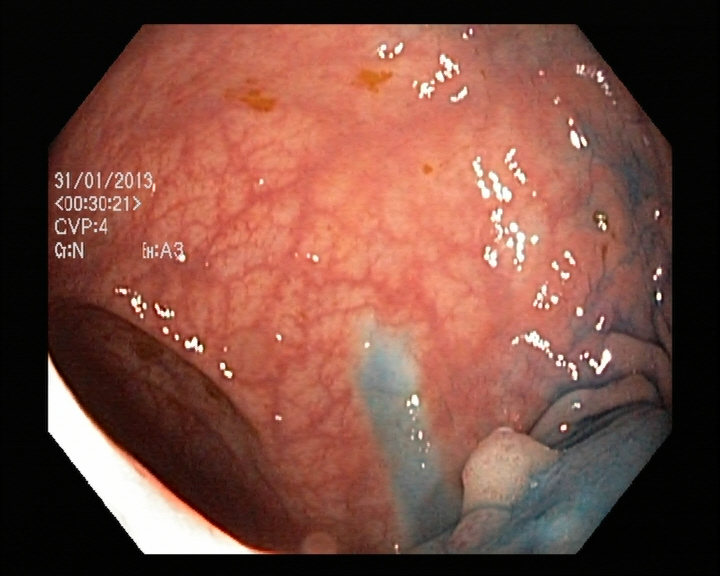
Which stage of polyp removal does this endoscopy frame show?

dyed and lifted polyp (pre-resection)